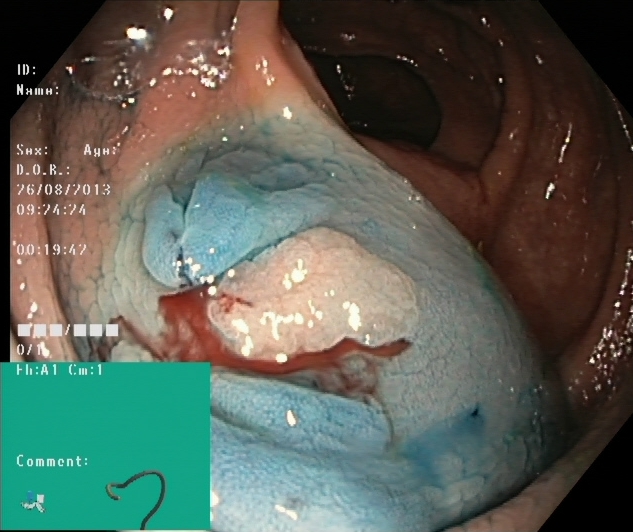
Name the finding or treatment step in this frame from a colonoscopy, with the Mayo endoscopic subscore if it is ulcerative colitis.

dyed and lifted polyp (pre-resection)